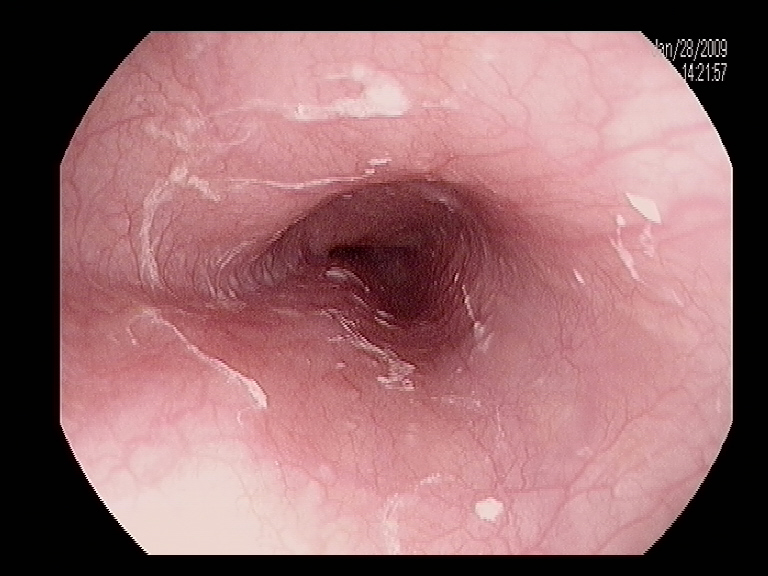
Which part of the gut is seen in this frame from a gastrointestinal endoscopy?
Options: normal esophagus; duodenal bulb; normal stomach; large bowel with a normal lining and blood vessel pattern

normal esophagus